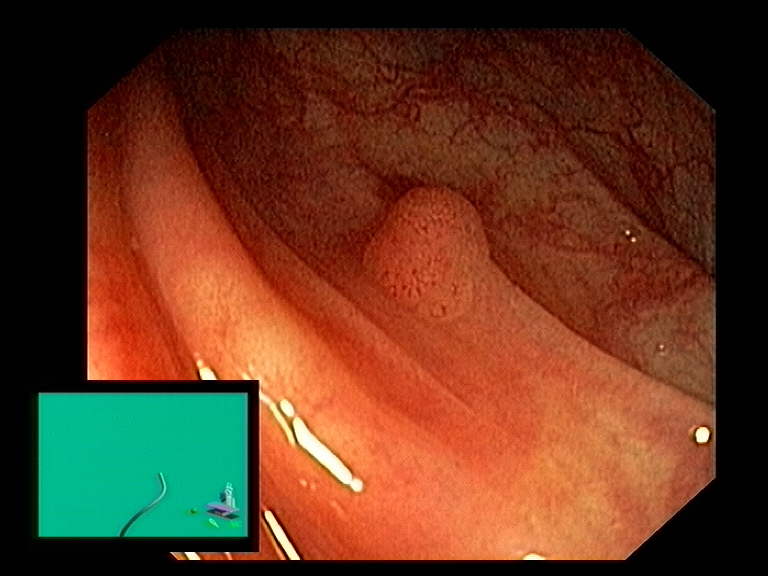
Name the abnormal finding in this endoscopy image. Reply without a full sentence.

colon polyp